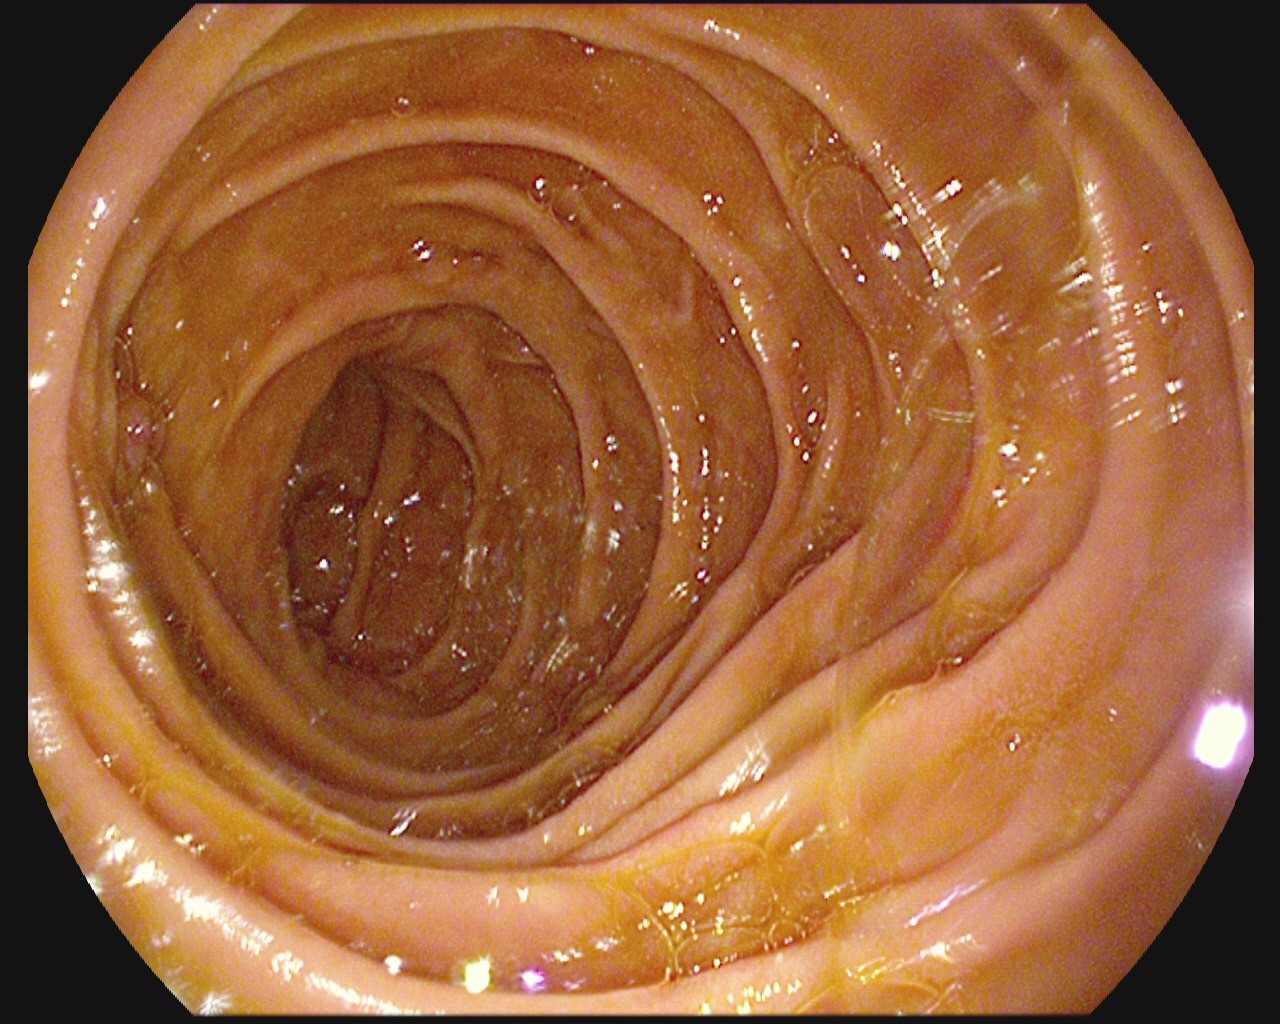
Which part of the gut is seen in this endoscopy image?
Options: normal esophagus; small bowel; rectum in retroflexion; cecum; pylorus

small bowel